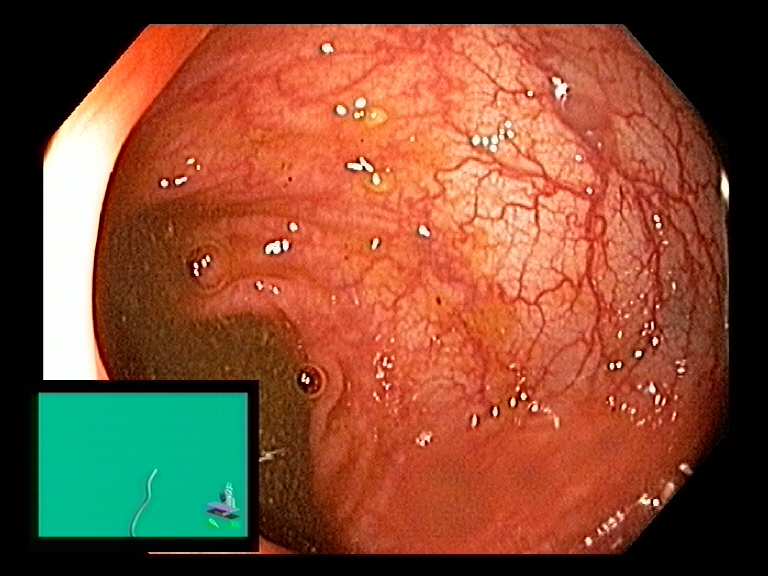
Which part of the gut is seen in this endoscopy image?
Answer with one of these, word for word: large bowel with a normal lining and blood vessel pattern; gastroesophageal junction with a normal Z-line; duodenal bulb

large bowel with a normal lining and blood vessel pattern